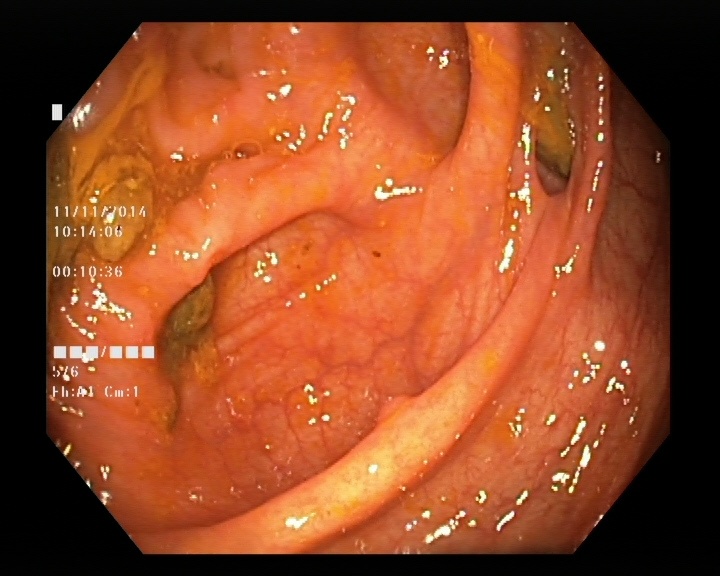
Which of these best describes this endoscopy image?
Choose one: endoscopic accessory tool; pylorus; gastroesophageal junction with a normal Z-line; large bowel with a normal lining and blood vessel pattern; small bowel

large bowel with a normal lining and blood vessel pattern